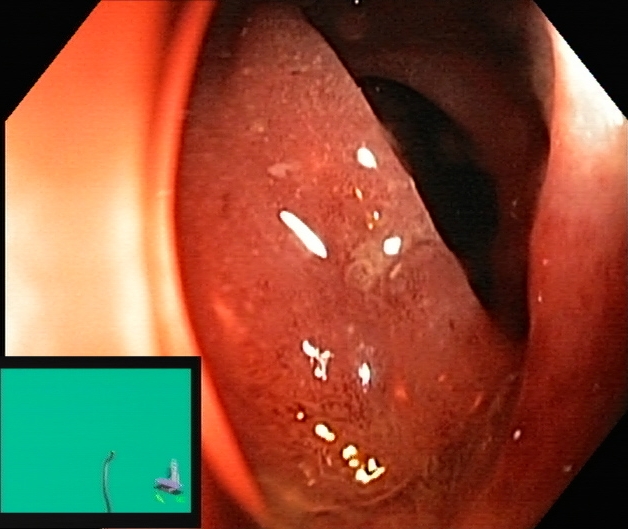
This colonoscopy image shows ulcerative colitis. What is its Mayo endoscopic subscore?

ulcerative colitis, Mayo endoscopic subscore 2